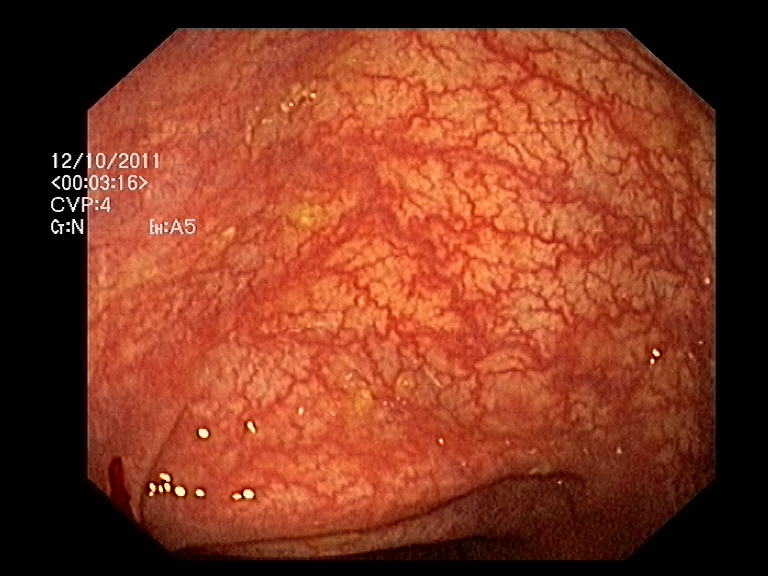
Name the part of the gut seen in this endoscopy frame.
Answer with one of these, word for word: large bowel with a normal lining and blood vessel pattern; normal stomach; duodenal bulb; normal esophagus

large bowel with a normal lining and blood vessel pattern